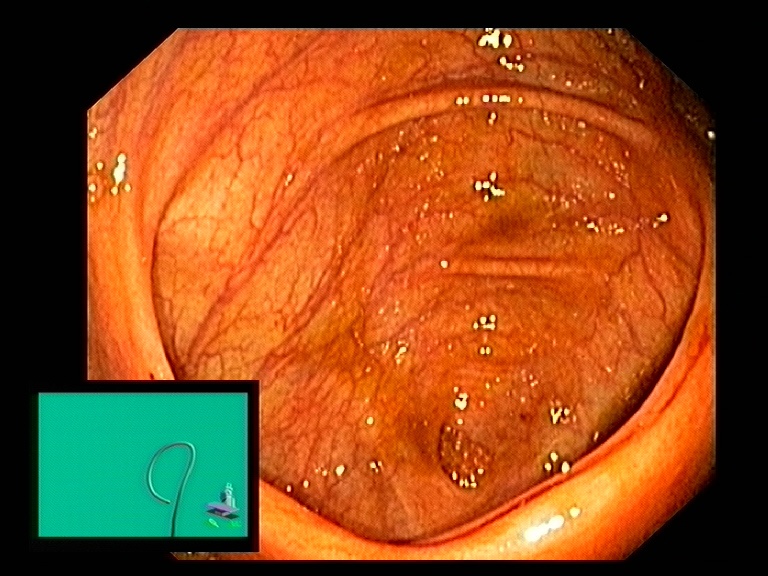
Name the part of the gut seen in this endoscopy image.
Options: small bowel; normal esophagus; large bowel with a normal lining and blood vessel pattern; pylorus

large bowel with a normal lining and blood vessel pattern